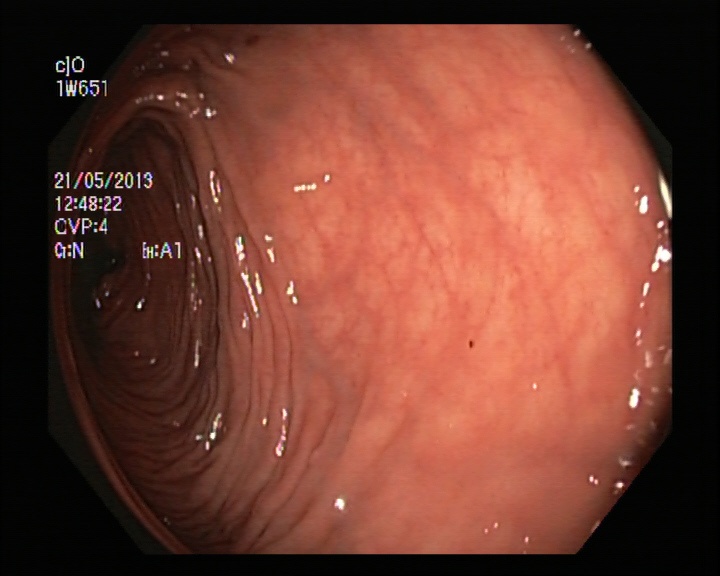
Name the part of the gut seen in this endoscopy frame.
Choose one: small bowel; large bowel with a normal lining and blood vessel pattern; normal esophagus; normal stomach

large bowel with a normal lining and blood vessel pattern